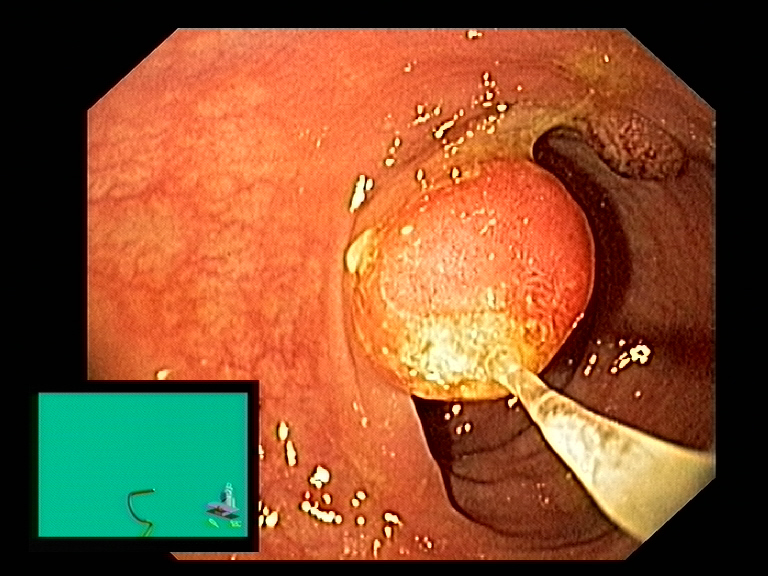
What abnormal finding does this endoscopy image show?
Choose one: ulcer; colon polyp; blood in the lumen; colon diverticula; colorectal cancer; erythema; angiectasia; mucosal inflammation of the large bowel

colon polyp